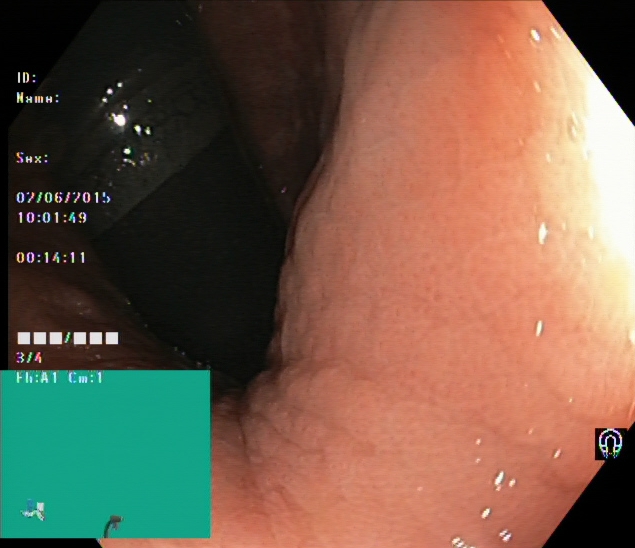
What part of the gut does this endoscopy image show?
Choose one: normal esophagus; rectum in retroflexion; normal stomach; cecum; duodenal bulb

rectum in retroflexion